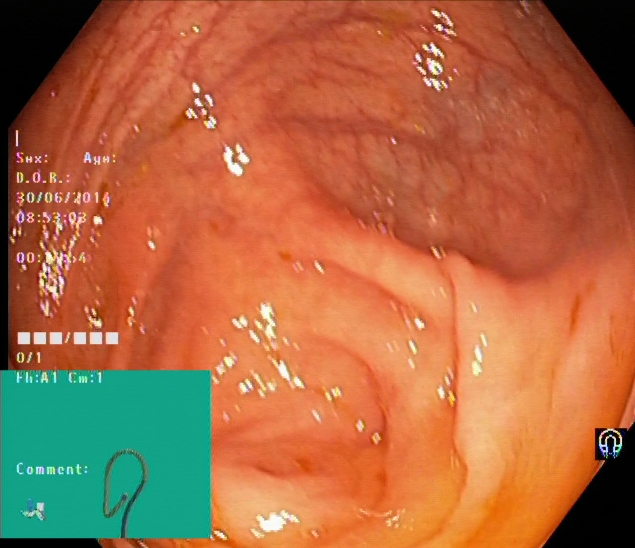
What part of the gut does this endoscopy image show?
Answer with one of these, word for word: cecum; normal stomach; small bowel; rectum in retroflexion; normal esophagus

cecum